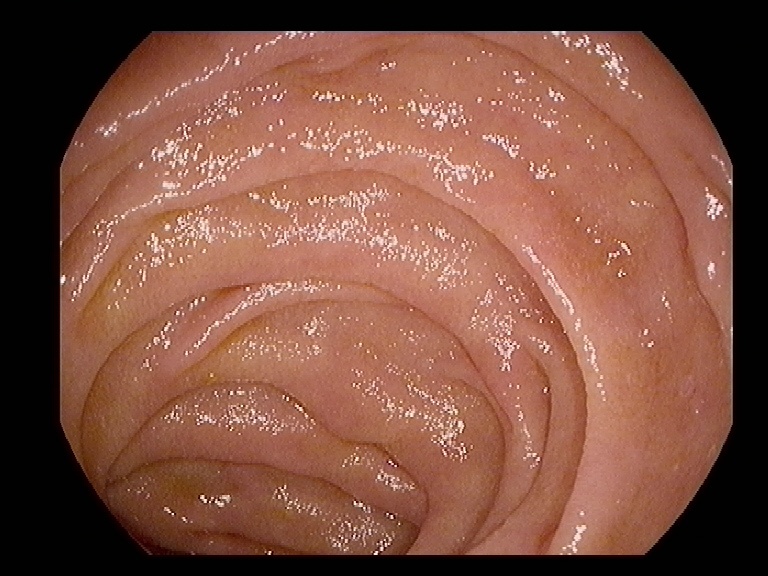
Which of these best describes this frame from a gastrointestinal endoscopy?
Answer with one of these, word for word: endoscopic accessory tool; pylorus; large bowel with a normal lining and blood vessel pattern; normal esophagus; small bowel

small bowel